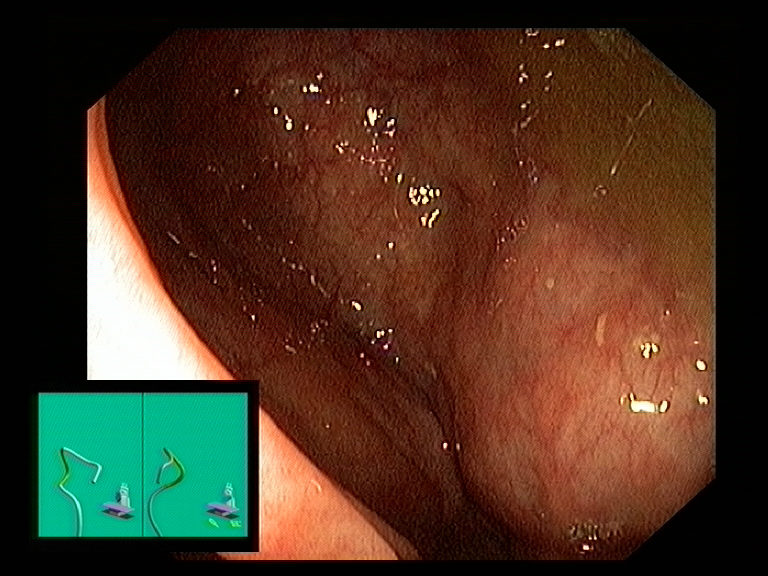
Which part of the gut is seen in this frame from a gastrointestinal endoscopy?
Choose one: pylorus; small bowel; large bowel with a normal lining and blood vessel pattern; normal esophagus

large bowel with a normal lining and blood vessel pattern